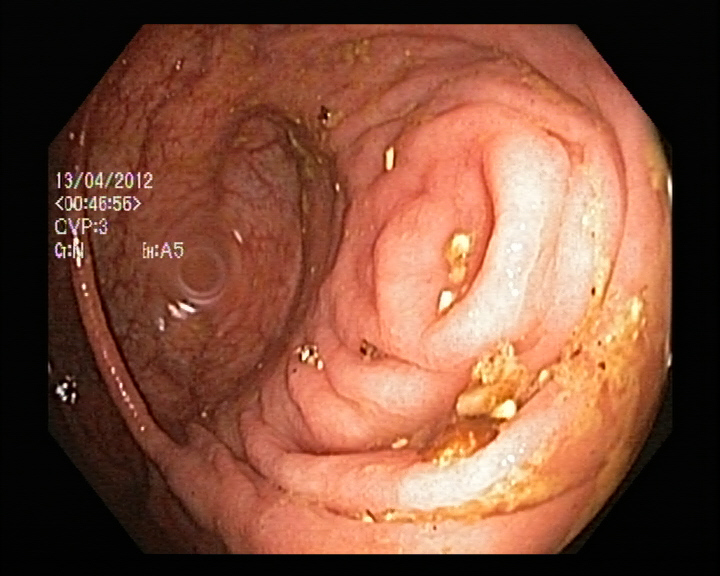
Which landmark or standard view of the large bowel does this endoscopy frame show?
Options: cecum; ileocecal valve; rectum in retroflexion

cecum